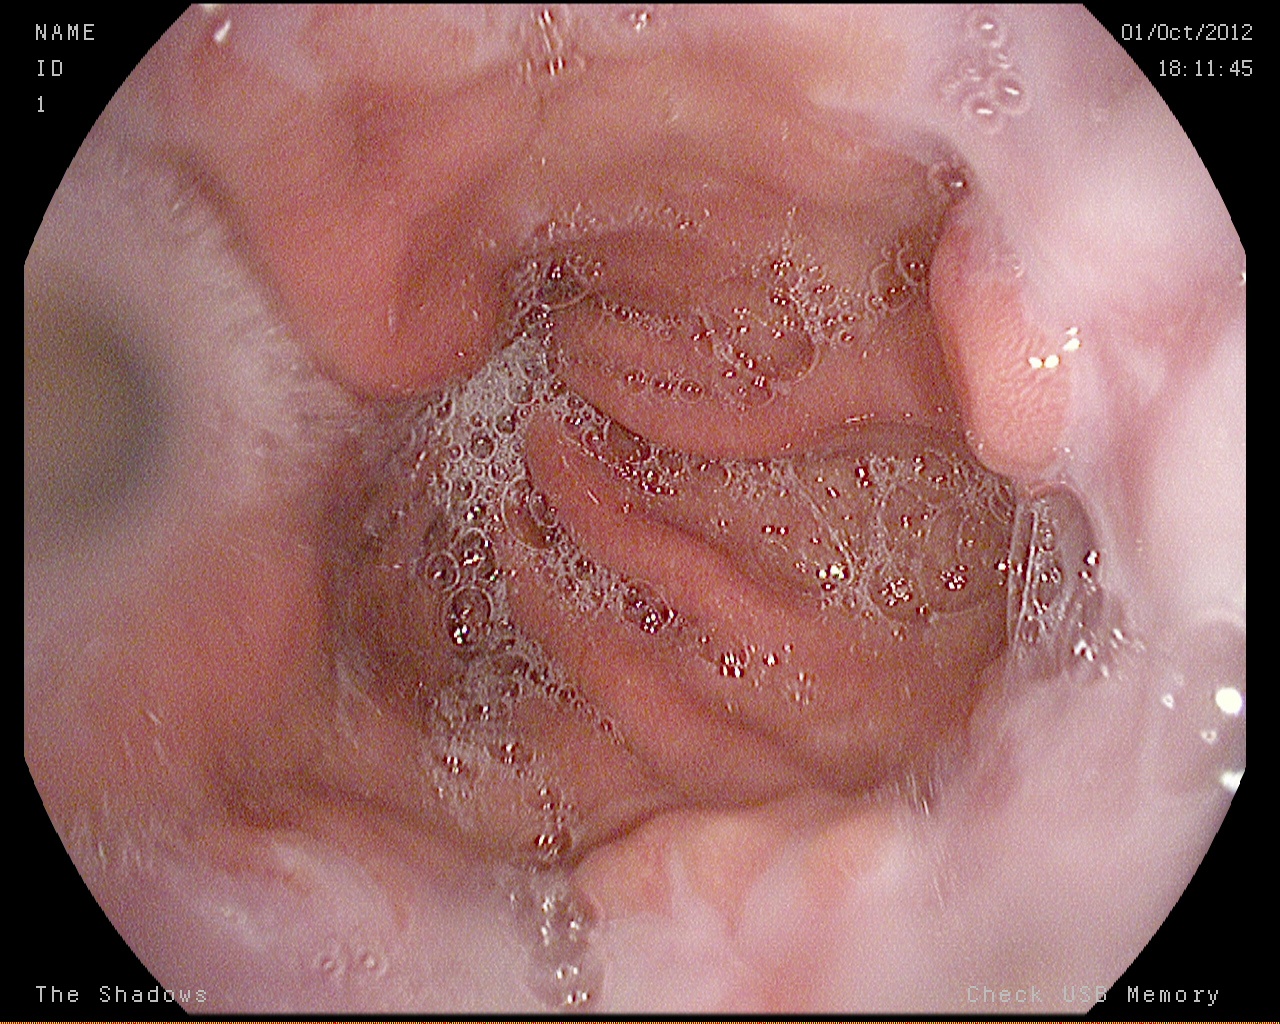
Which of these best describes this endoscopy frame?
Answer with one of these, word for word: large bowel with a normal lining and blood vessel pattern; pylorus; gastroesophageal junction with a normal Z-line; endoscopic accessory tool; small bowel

gastroesophageal junction with a normal Z-line